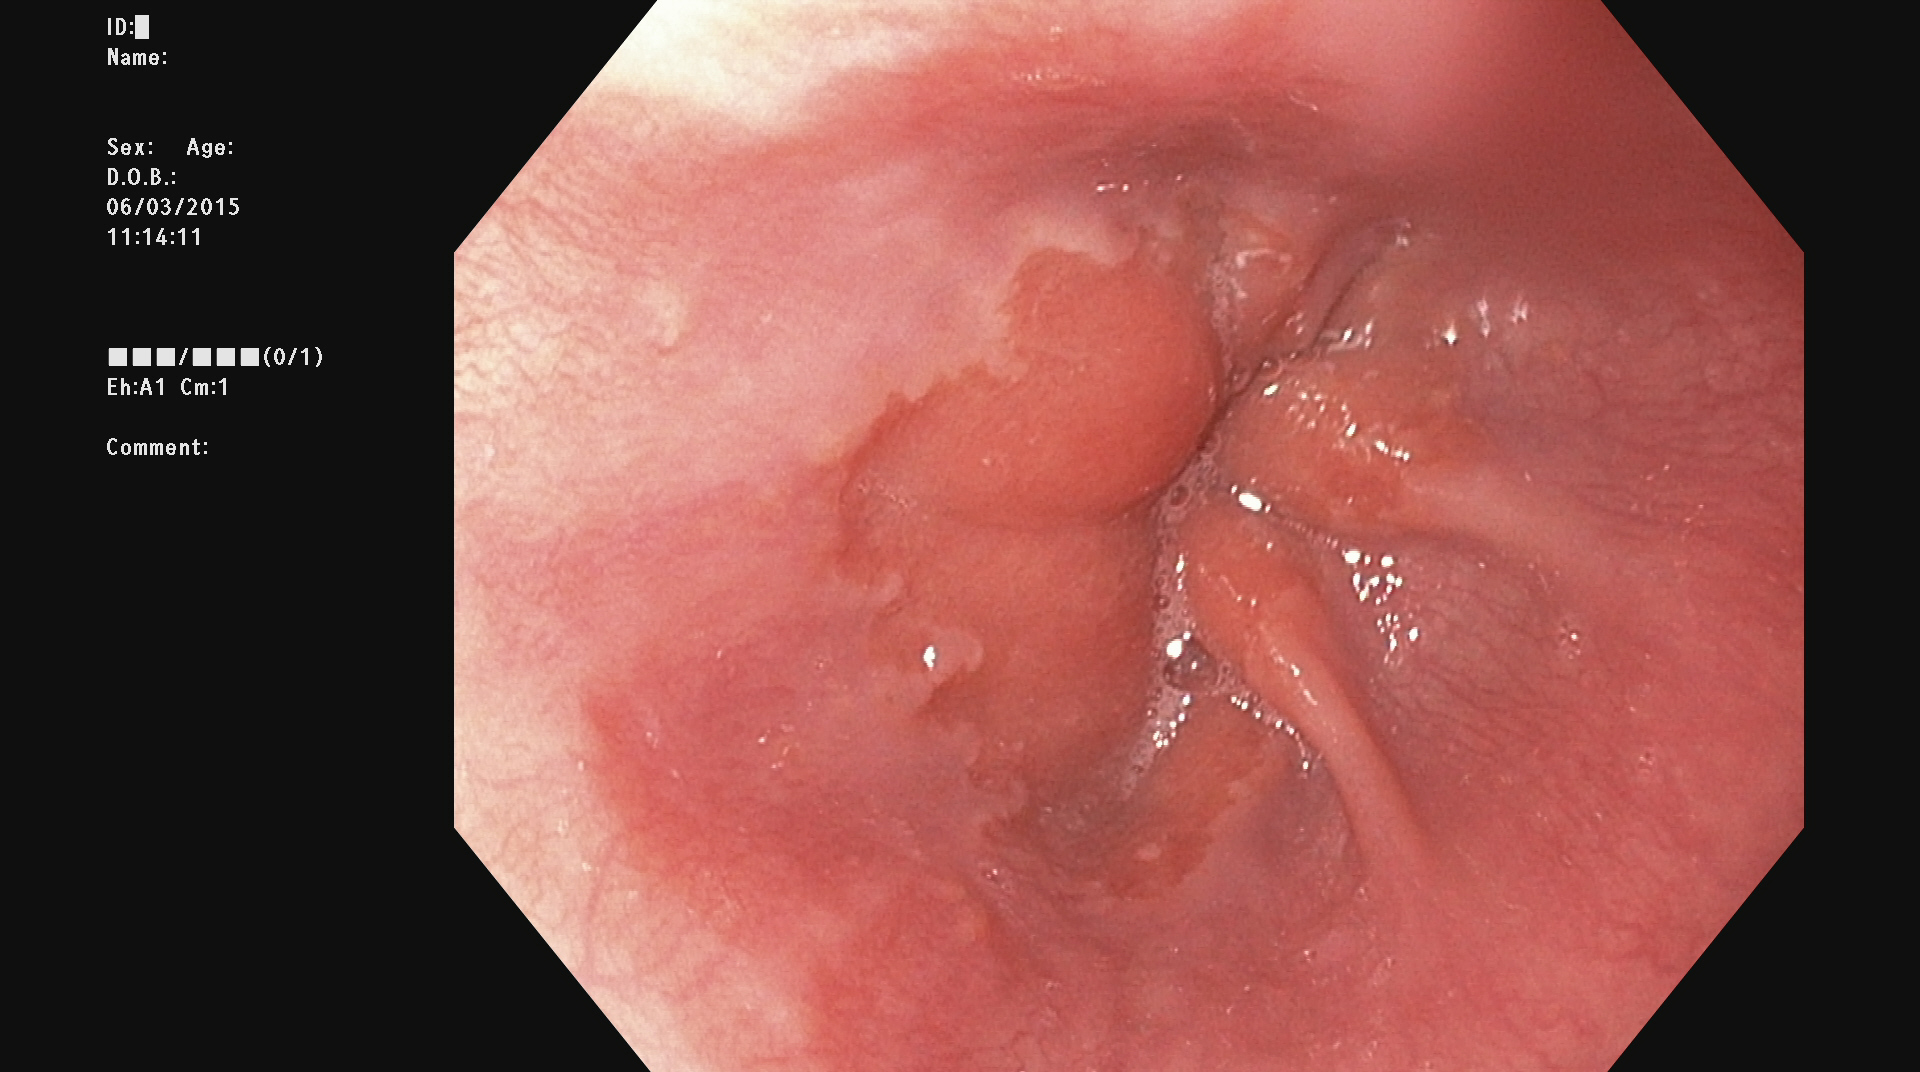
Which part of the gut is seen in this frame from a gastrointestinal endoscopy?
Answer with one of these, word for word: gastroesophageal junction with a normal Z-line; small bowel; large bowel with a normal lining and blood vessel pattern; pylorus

gastroesophageal junction with a normal Z-line